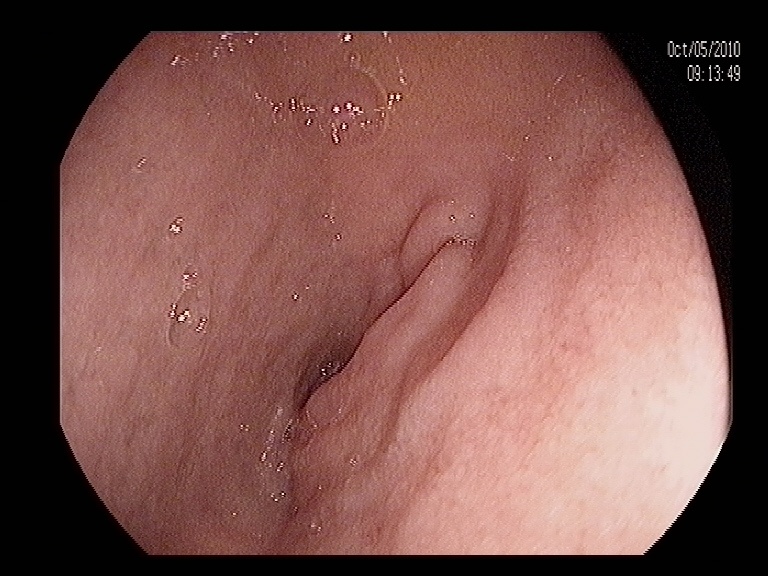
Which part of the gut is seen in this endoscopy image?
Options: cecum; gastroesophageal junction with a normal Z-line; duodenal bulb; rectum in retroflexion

duodenal bulb